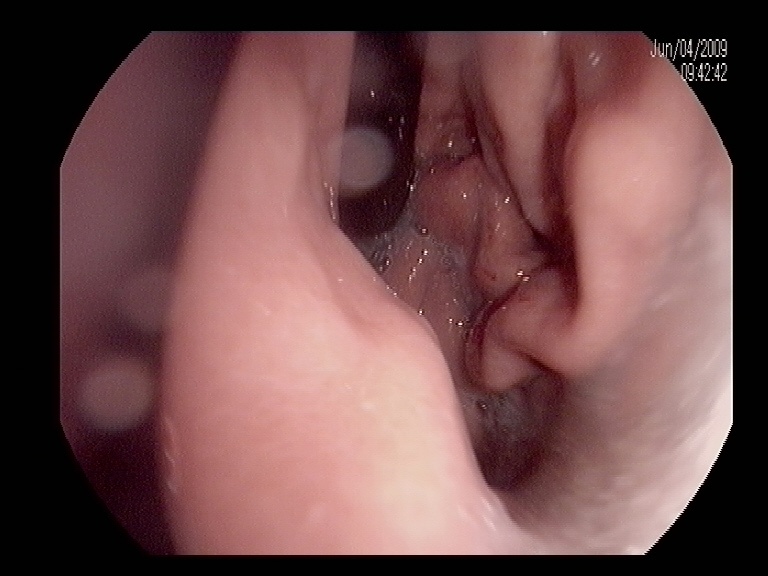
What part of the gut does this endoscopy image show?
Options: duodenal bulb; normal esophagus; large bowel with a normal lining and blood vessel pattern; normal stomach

normal stomach